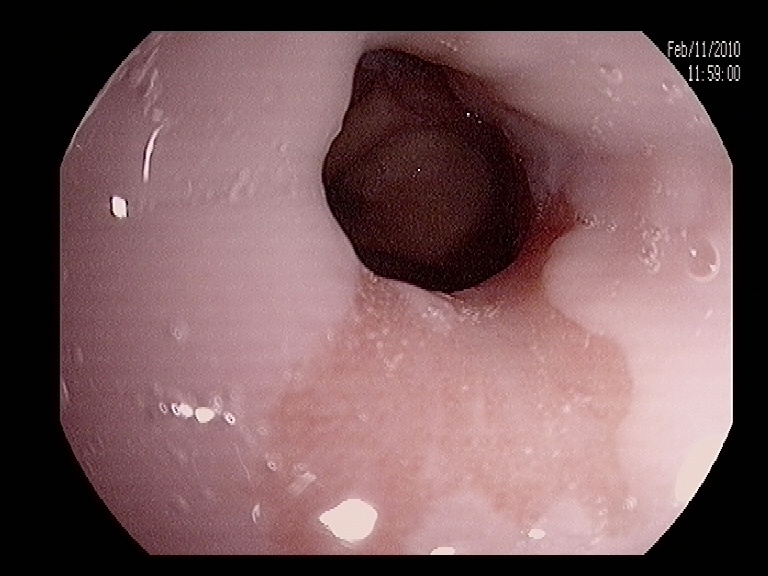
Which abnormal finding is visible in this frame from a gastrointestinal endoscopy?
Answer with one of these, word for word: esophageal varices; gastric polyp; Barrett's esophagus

Barrett's esophagus